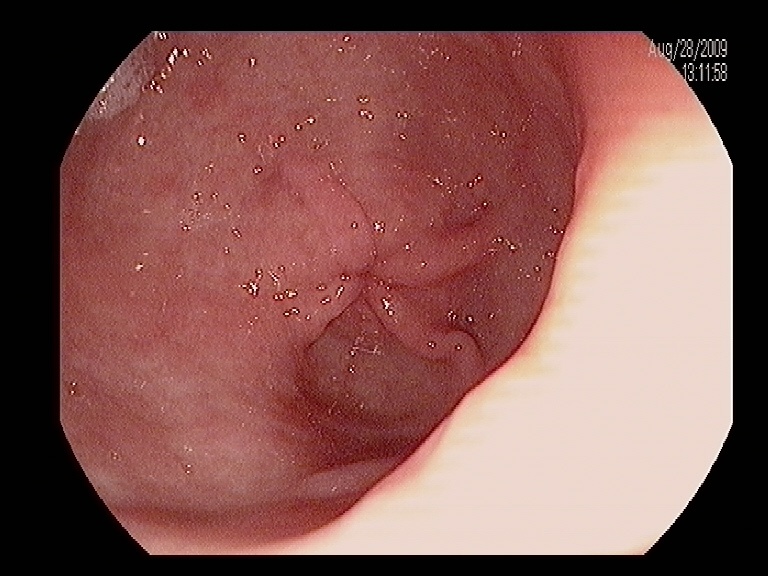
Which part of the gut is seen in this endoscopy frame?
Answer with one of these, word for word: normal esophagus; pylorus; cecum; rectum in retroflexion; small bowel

pylorus